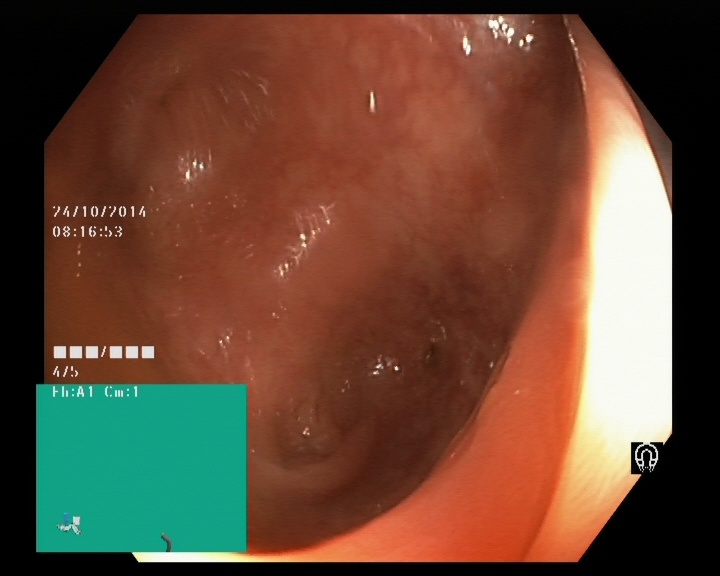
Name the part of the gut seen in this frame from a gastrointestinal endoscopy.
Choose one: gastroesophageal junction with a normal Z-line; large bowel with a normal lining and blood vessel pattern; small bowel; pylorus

large bowel with a normal lining and blood vessel pattern